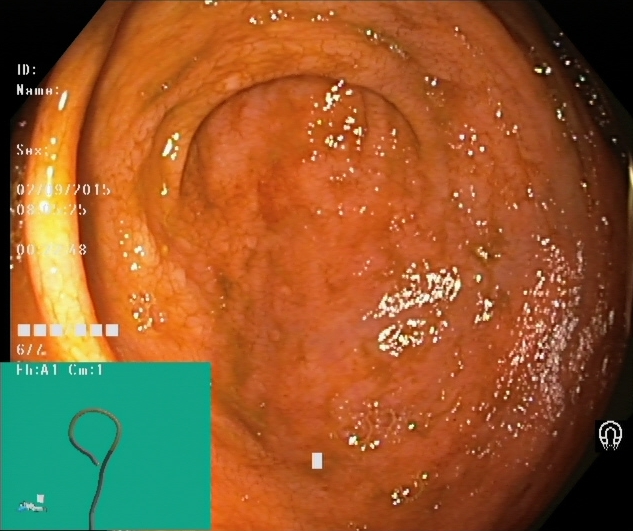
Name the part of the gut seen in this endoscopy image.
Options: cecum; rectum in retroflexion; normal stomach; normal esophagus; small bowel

cecum